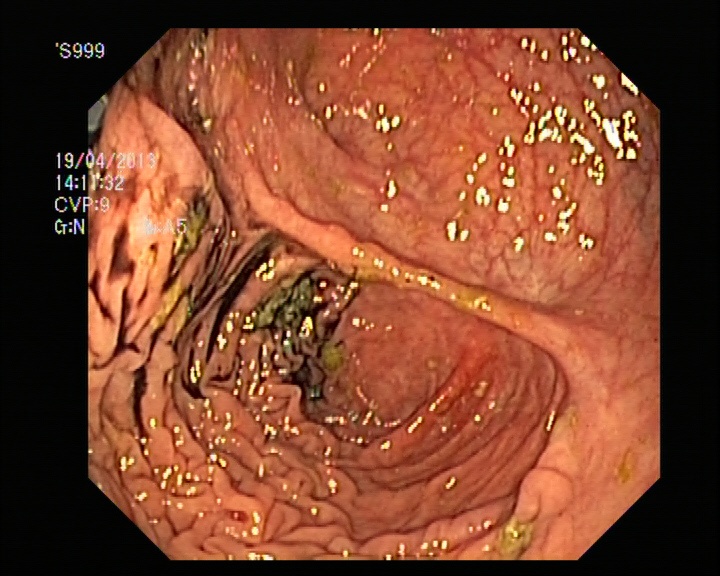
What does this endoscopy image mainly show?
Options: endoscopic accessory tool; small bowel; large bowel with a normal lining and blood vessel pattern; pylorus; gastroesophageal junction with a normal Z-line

large bowel with a normal lining and blood vessel pattern